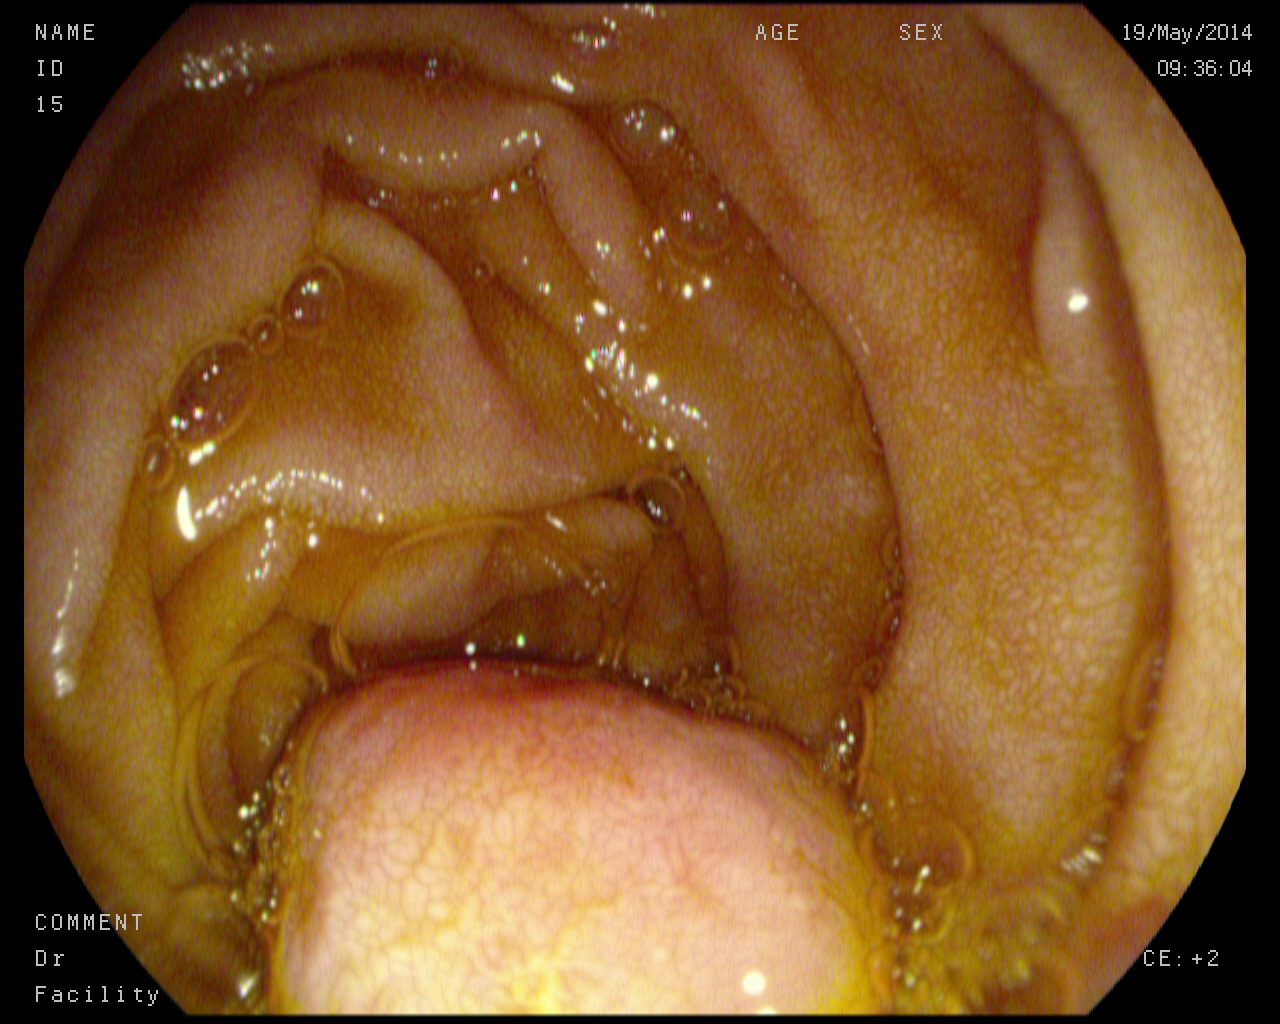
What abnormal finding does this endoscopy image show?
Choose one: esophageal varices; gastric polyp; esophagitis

gastric polyp